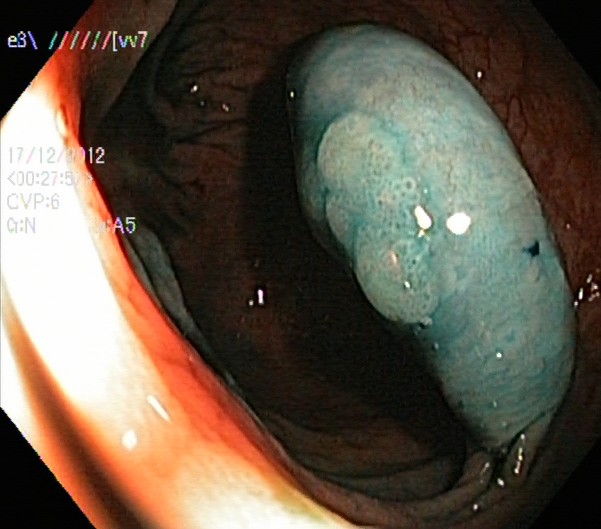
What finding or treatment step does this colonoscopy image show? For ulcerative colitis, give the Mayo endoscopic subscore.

dyed and lifted polyp (pre-resection)